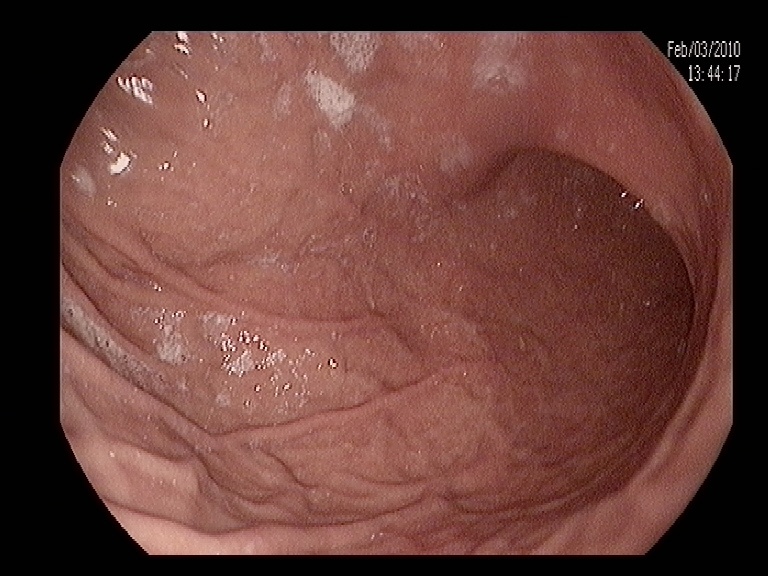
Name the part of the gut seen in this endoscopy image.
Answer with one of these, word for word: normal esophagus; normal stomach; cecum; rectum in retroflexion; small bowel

normal stomach